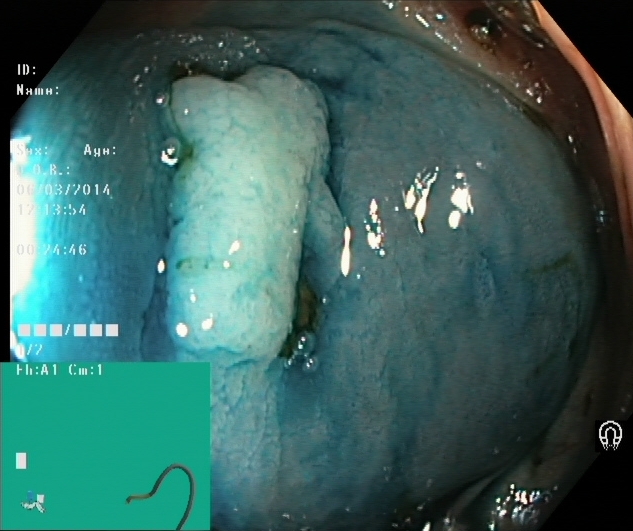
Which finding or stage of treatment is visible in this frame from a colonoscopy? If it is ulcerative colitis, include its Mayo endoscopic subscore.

dyed and lifted polyp (pre-resection)